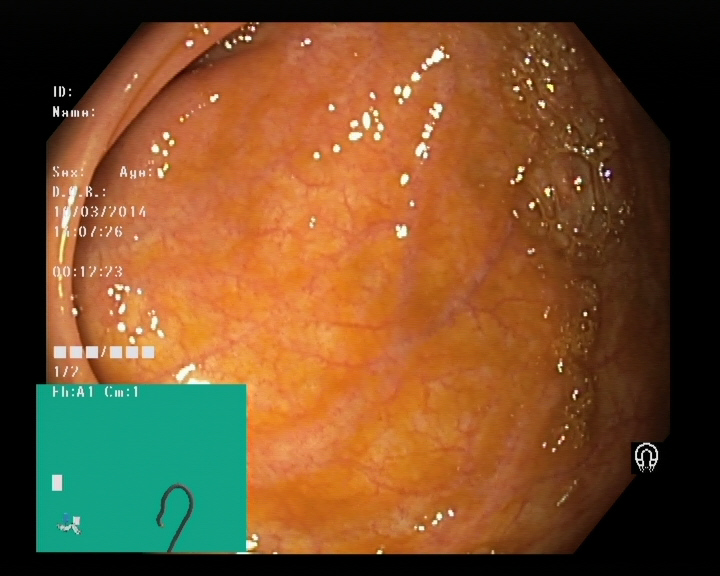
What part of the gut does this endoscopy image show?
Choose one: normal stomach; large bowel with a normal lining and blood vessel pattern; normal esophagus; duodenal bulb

large bowel with a normal lining and blood vessel pattern